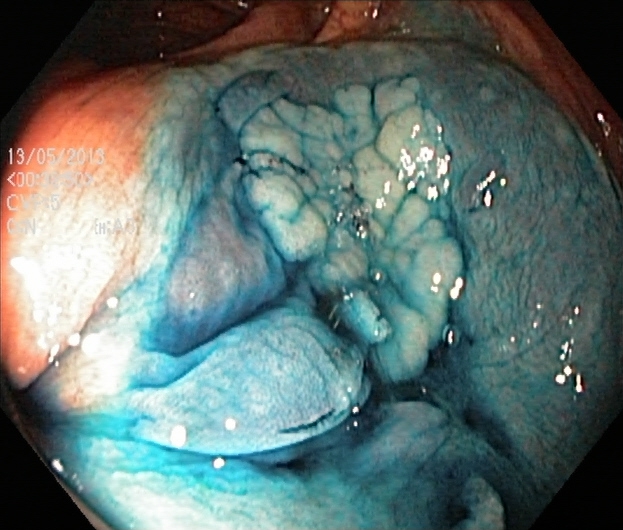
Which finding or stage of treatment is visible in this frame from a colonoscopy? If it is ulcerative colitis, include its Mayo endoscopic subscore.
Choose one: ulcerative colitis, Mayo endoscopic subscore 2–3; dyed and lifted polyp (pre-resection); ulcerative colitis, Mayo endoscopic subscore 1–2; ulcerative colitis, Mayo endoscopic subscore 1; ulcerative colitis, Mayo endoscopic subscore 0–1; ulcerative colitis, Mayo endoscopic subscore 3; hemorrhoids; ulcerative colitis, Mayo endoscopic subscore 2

dyed and lifted polyp (pre-resection)